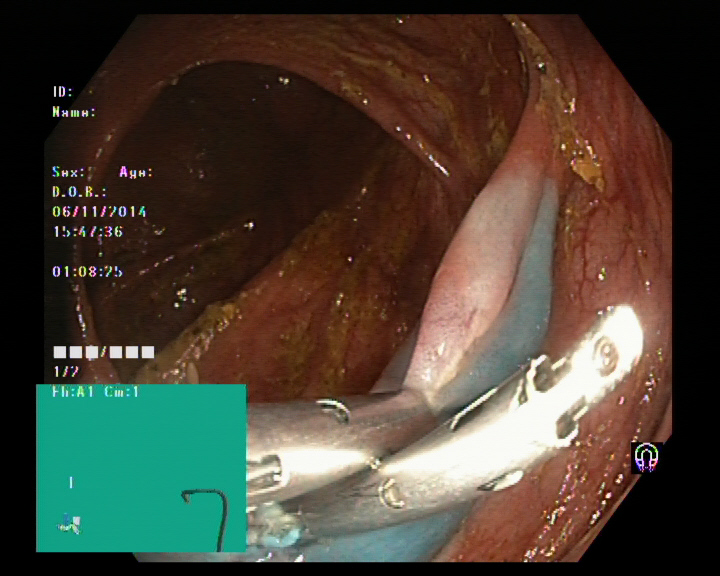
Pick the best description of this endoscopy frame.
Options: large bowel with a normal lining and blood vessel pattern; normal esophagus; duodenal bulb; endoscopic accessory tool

endoscopic accessory tool